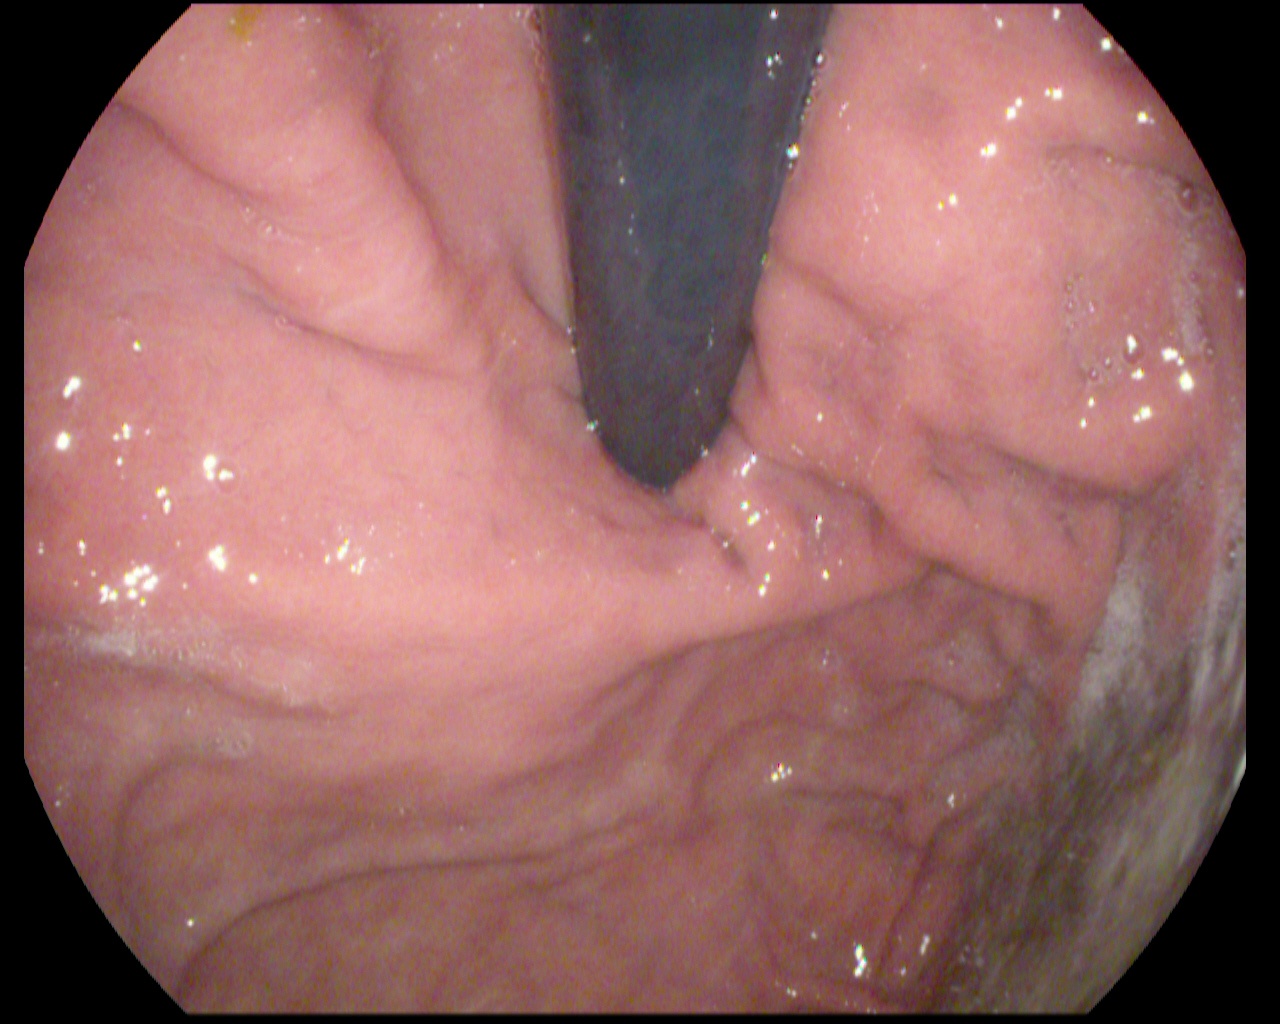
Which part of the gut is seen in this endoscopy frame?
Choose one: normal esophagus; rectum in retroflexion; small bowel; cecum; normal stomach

normal stomach